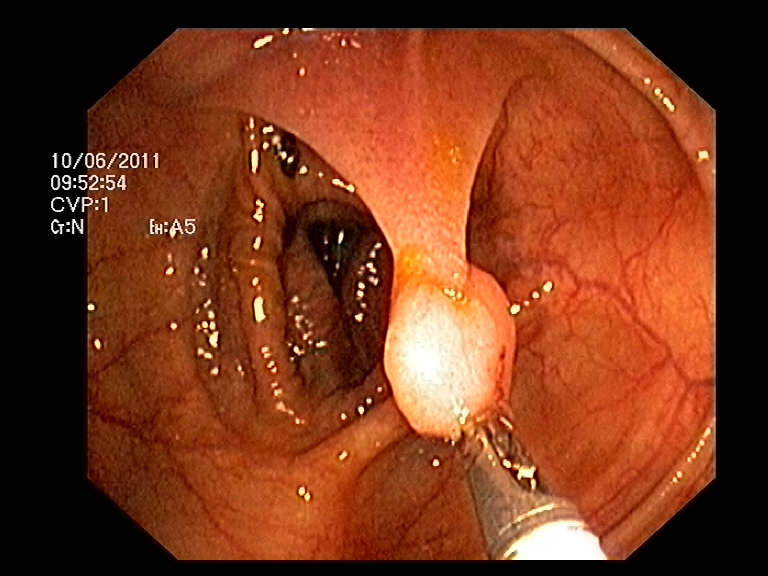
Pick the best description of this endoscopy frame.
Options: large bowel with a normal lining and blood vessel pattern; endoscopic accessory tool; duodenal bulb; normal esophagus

endoscopic accessory tool